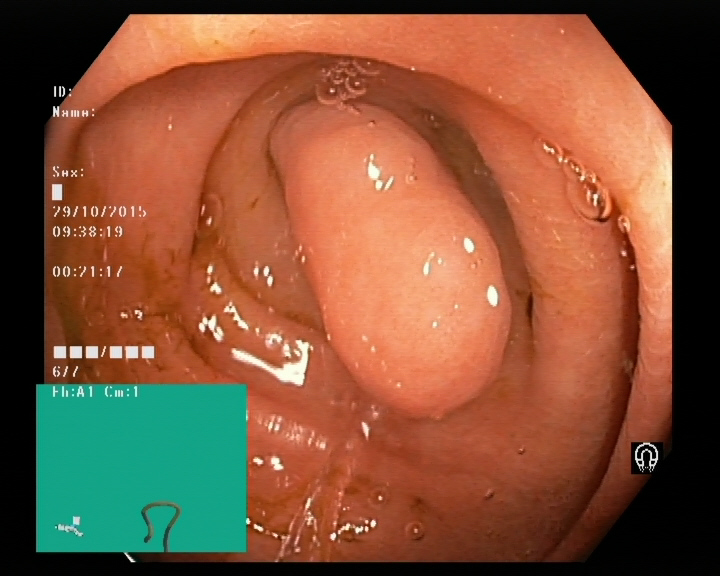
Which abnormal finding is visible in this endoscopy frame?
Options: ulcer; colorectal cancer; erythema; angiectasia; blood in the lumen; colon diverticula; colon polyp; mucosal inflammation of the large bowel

colon polyp